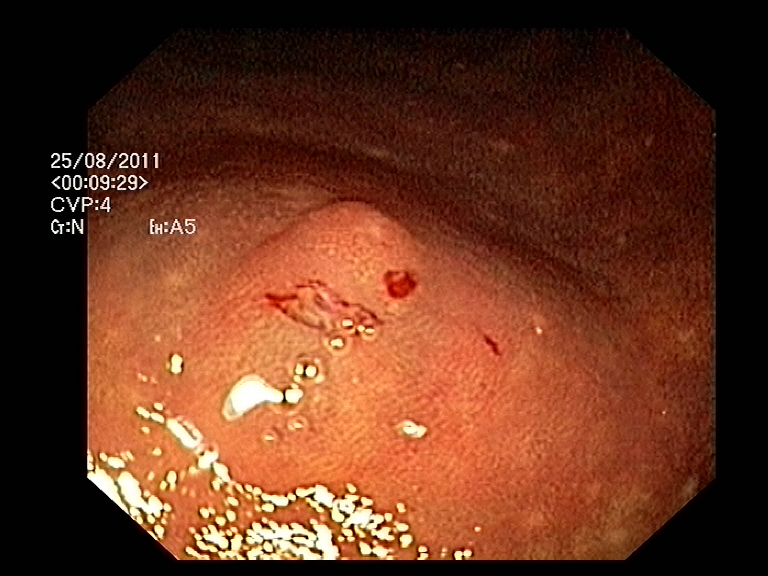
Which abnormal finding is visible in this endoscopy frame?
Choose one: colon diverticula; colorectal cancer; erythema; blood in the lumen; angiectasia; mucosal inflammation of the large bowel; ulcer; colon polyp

colon polyp